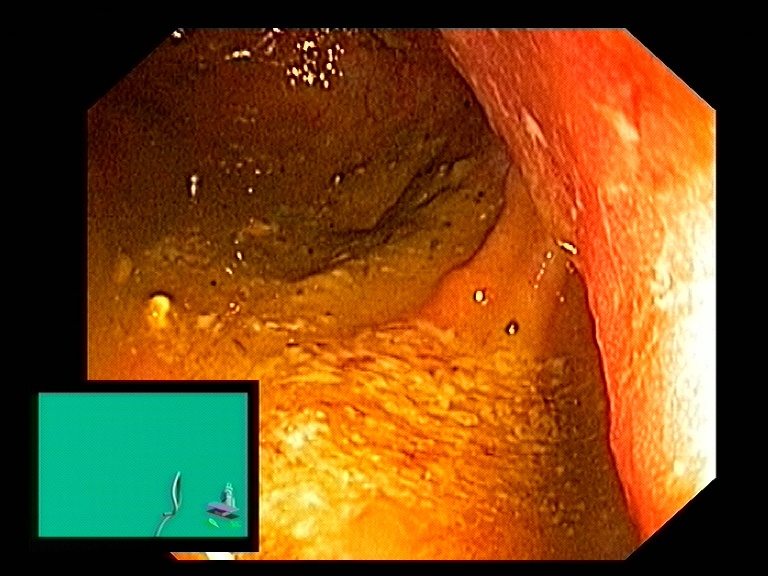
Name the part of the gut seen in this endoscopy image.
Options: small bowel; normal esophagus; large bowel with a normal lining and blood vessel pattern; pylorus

large bowel with a normal lining and blood vessel pattern